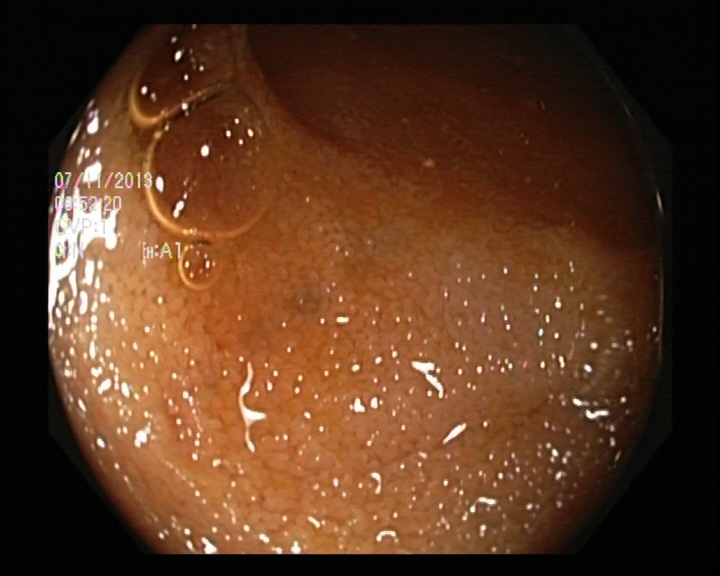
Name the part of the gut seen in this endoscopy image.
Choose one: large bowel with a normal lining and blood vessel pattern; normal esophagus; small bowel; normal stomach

small bowel